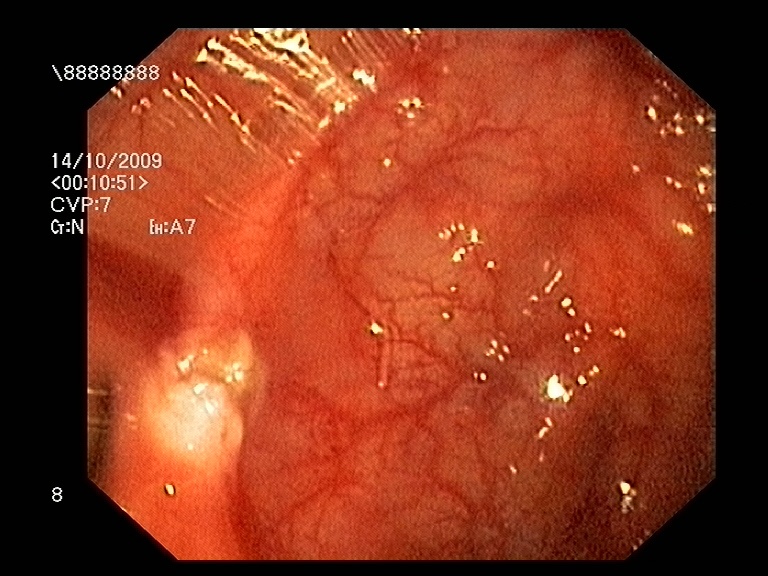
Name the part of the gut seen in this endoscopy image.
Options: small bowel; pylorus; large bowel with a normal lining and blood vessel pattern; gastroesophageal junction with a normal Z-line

large bowel with a normal lining and blood vessel pattern